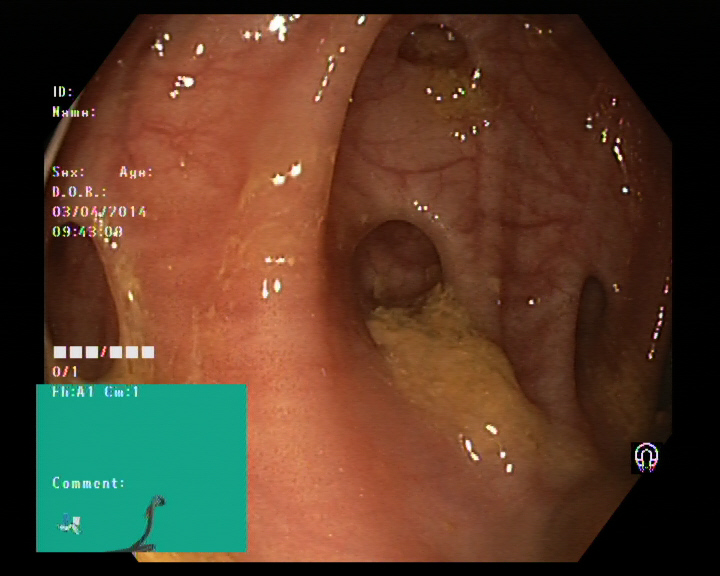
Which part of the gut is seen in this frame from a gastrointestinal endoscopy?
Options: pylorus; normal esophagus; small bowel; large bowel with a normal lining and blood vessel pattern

large bowel with a normal lining and blood vessel pattern